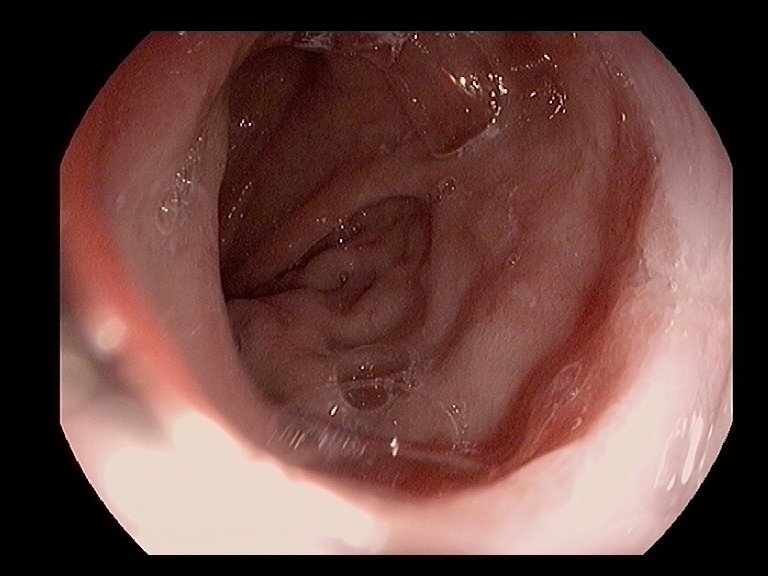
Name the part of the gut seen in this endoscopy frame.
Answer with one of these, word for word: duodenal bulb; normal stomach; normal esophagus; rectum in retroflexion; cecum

normal stomach